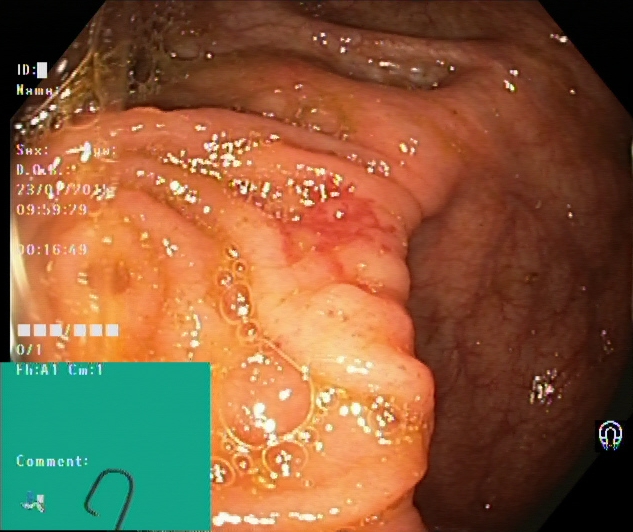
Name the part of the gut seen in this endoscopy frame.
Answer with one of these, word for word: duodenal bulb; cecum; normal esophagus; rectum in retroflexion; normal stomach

cecum